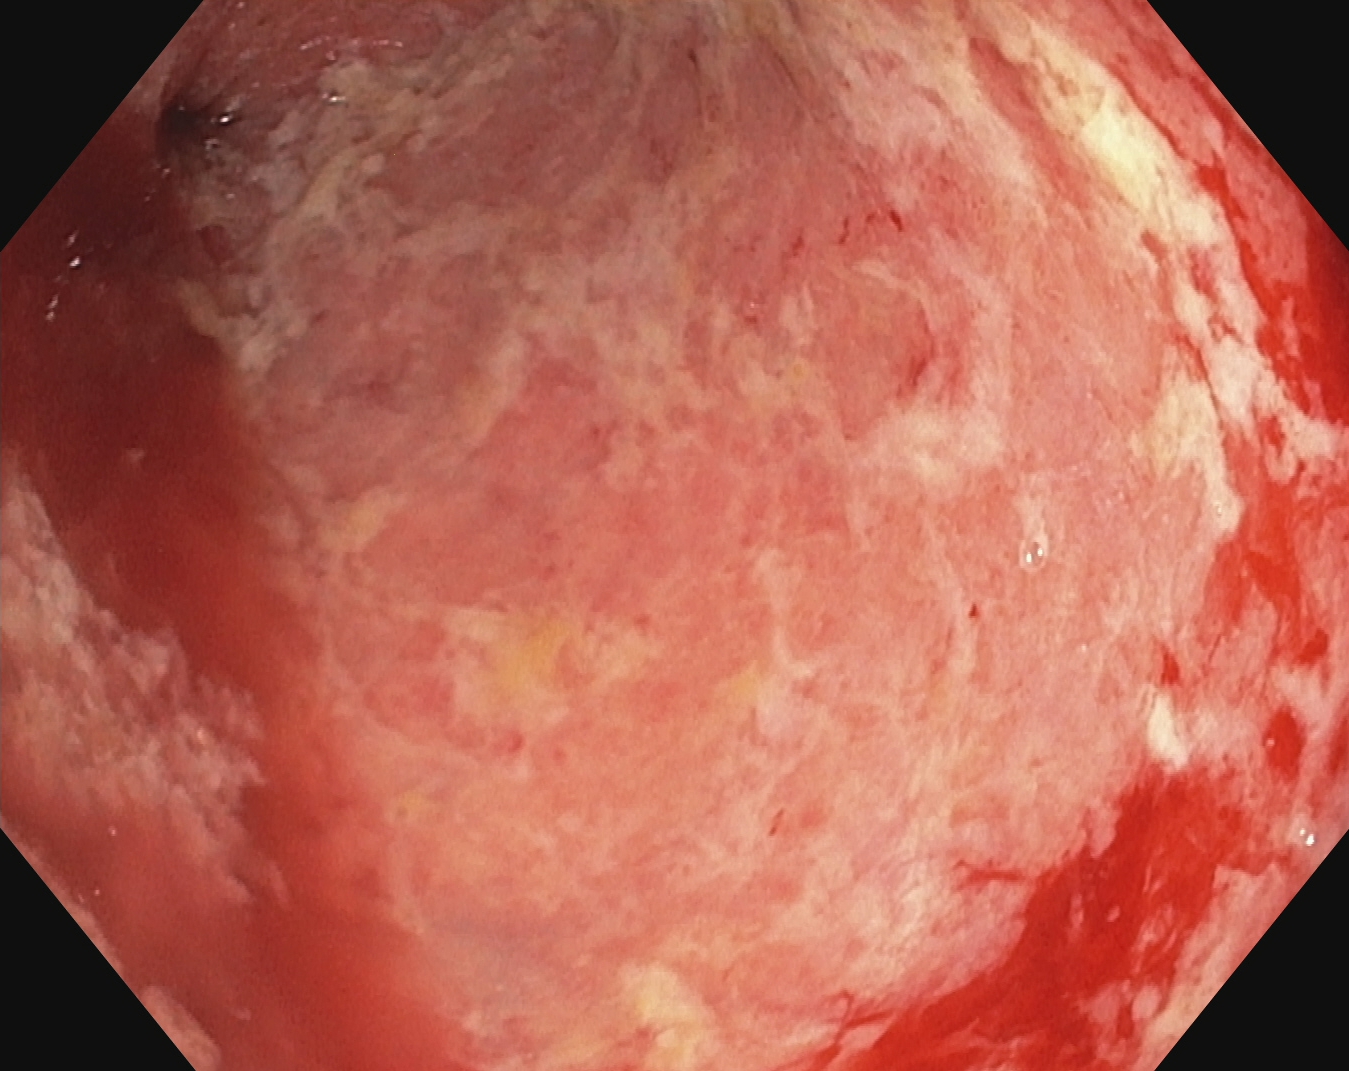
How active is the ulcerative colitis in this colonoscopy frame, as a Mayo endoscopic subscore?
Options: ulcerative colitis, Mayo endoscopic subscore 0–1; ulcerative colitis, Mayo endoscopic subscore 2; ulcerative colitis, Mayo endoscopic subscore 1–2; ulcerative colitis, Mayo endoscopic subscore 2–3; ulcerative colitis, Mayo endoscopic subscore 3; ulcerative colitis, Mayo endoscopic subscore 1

ulcerative colitis, Mayo endoscopic subscore 2